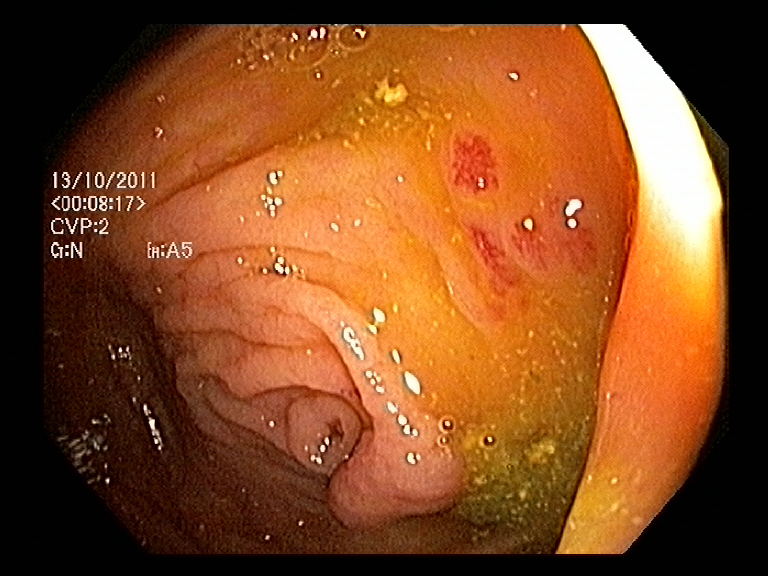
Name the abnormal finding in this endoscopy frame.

angiectasia